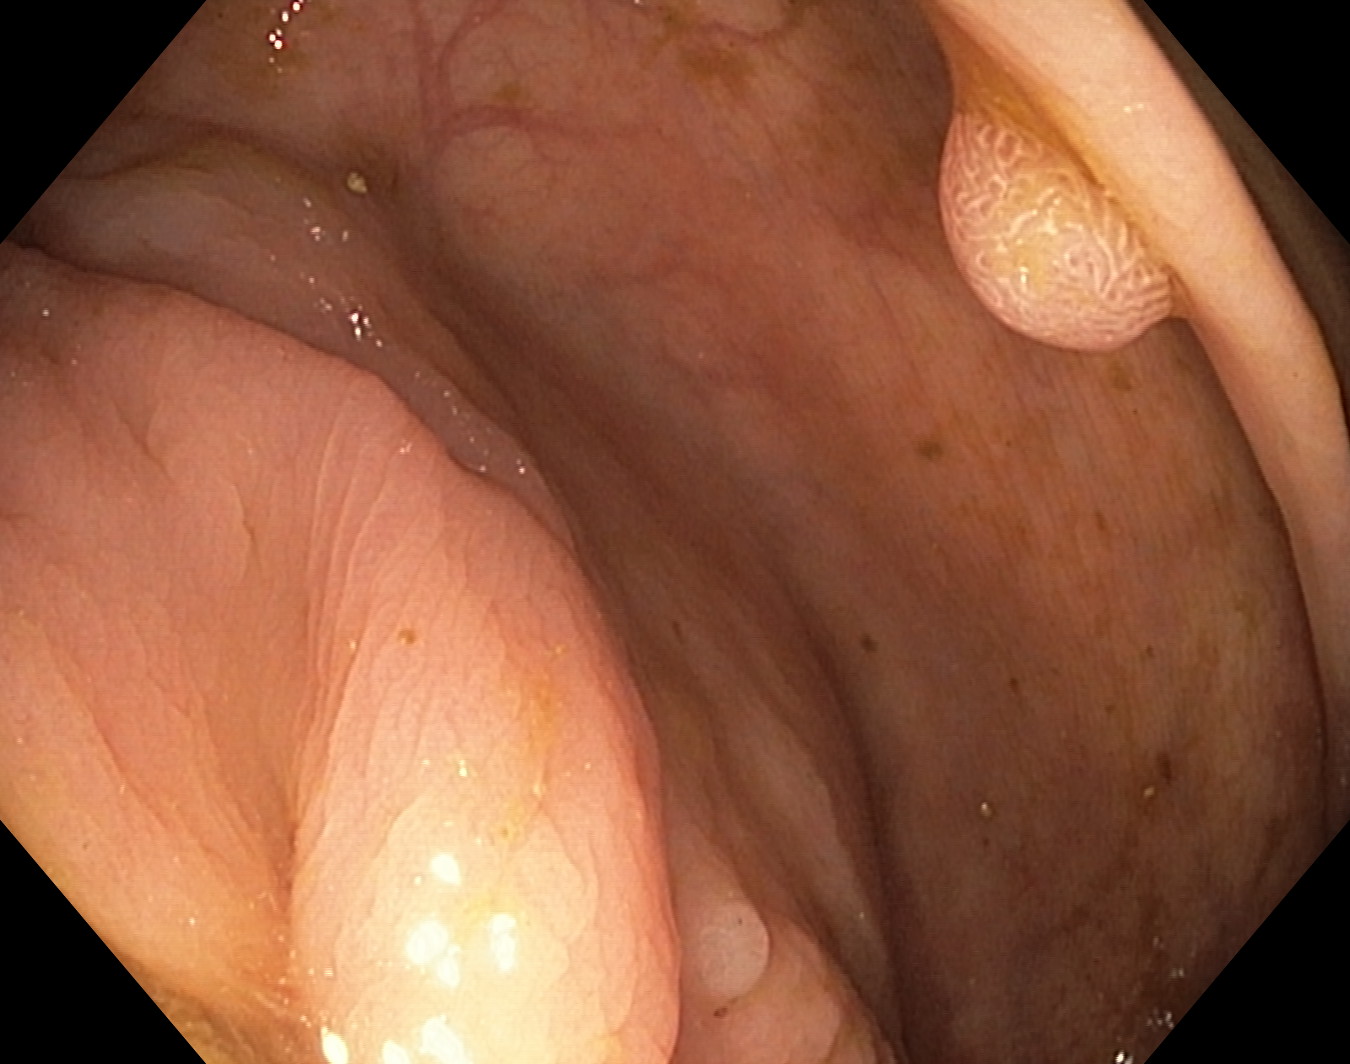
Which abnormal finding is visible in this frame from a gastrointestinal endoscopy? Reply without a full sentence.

colon polyp